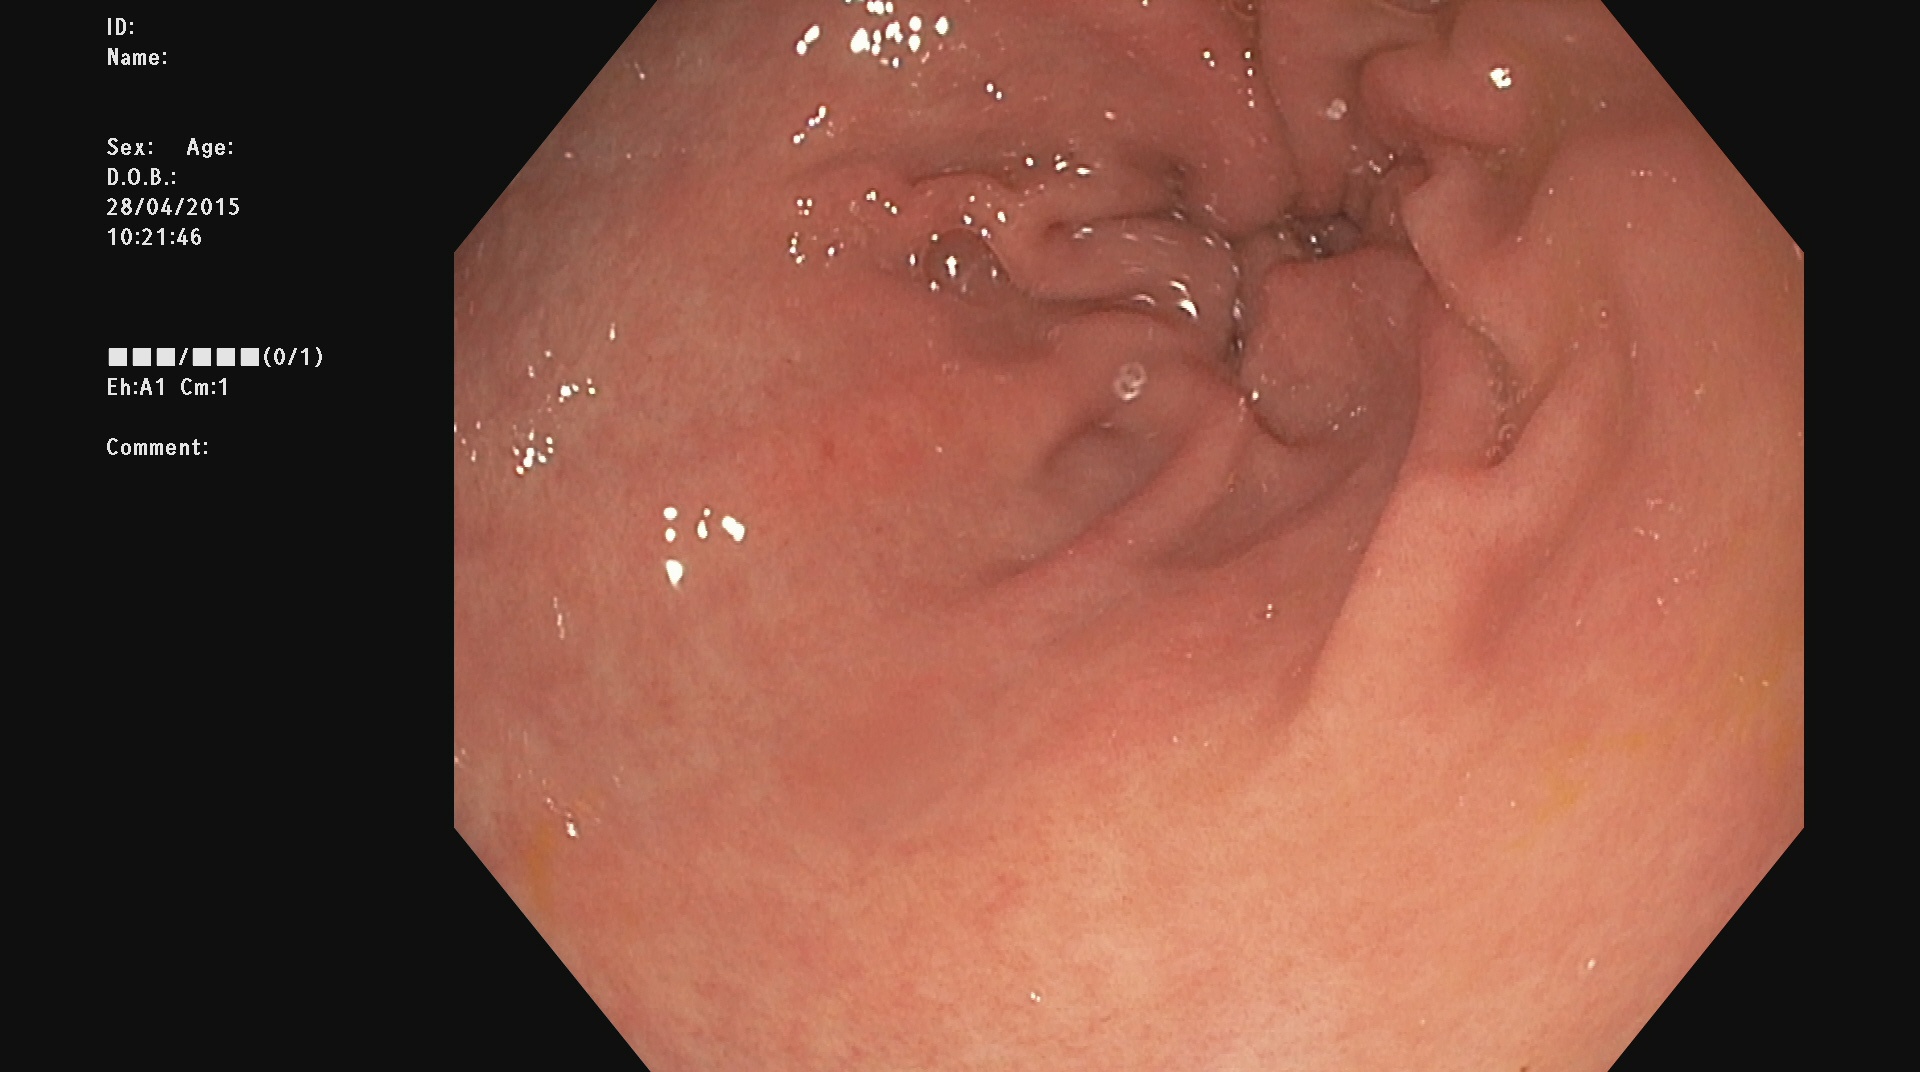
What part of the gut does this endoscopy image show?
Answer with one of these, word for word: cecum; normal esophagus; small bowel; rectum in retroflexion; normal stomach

normal stomach